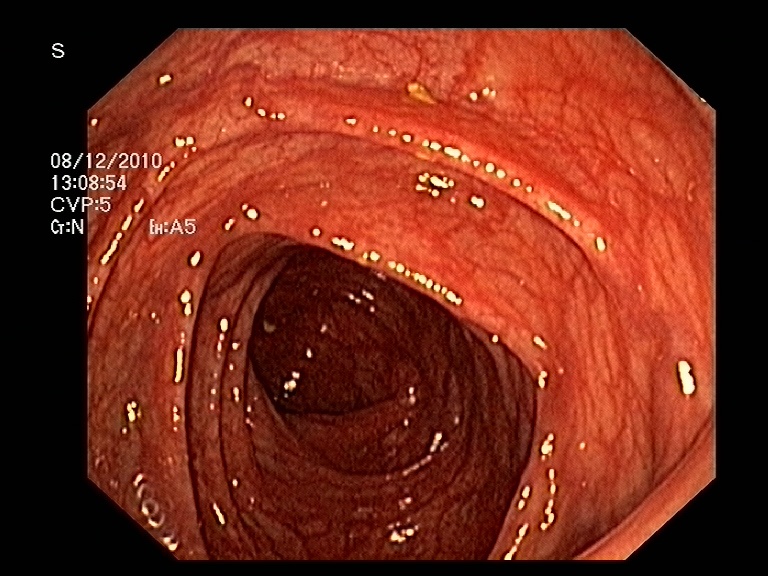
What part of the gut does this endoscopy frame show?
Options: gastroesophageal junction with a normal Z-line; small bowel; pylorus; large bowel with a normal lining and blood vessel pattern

large bowel with a normal lining and blood vessel pattern